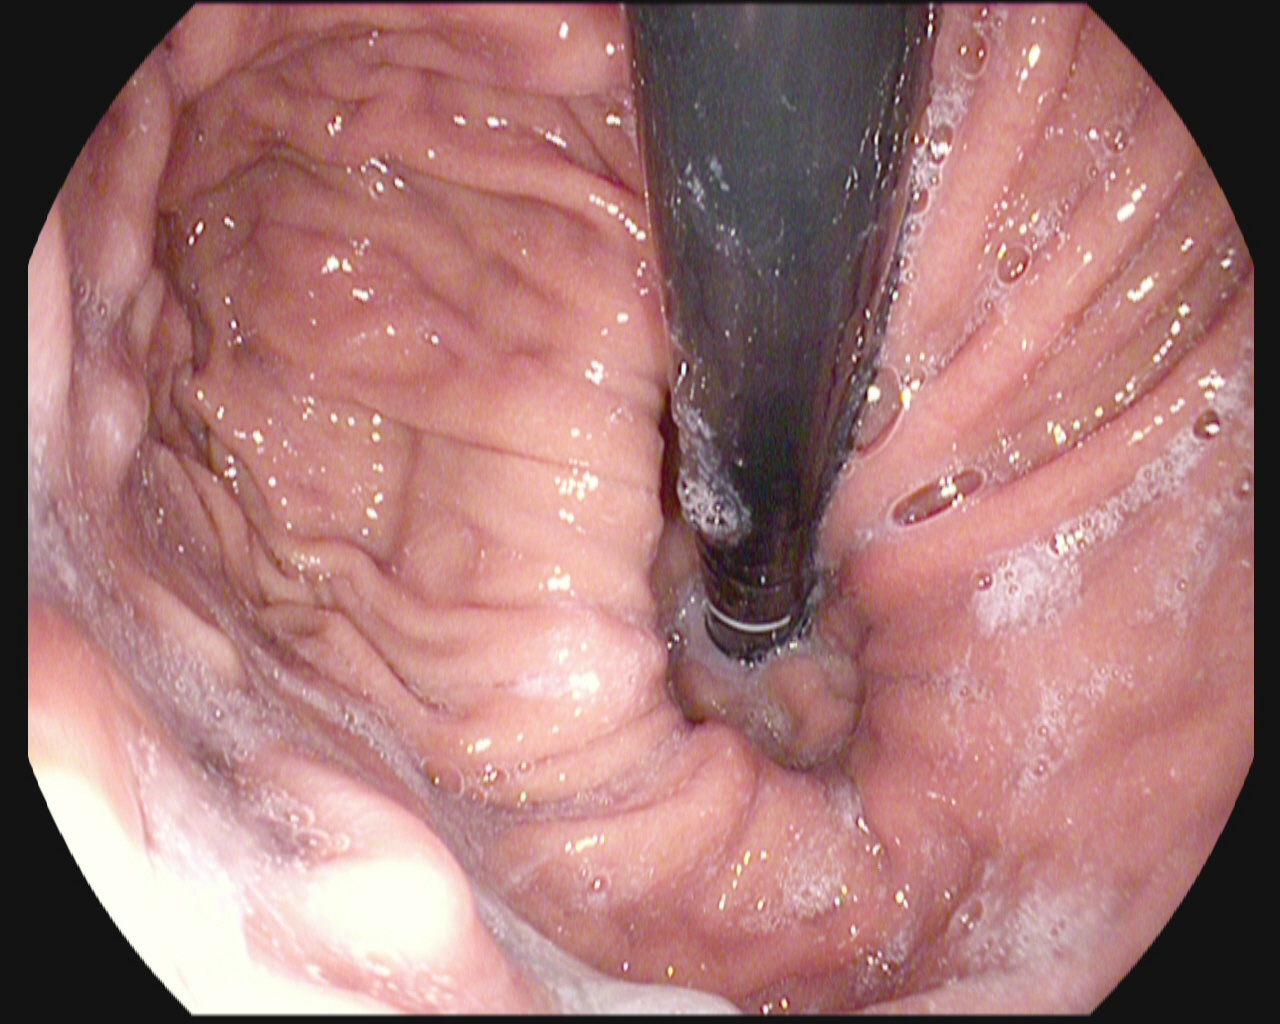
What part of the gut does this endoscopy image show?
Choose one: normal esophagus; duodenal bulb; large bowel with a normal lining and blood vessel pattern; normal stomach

normal stomach